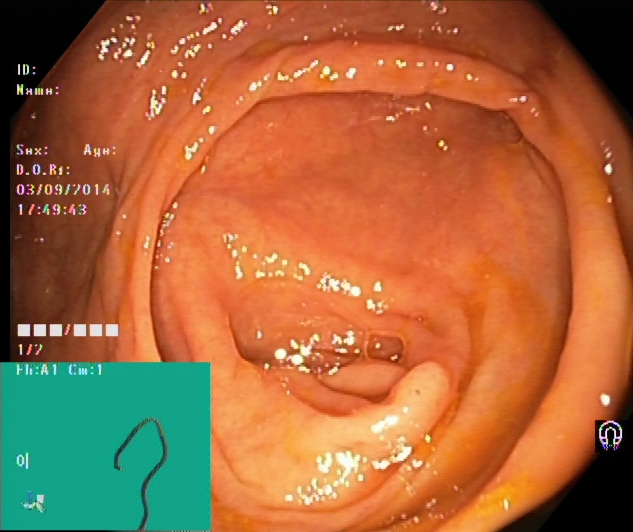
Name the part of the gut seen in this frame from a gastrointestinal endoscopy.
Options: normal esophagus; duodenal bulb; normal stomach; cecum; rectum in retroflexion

cecum